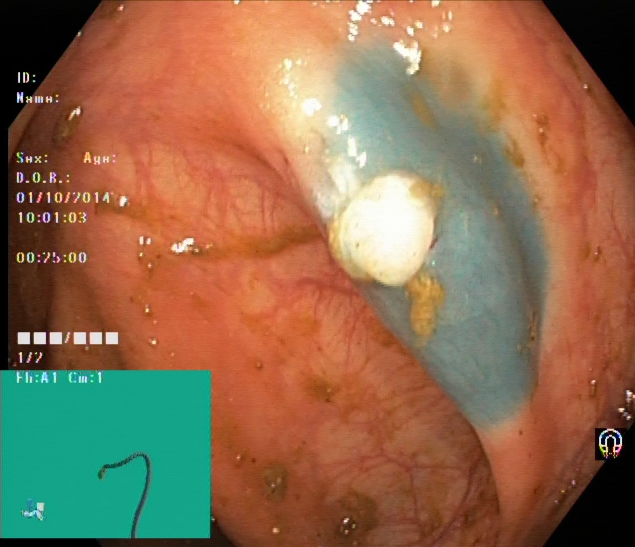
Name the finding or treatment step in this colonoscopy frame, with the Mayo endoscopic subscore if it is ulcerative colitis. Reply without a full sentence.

dyed and lifted polyp (pre-resection)